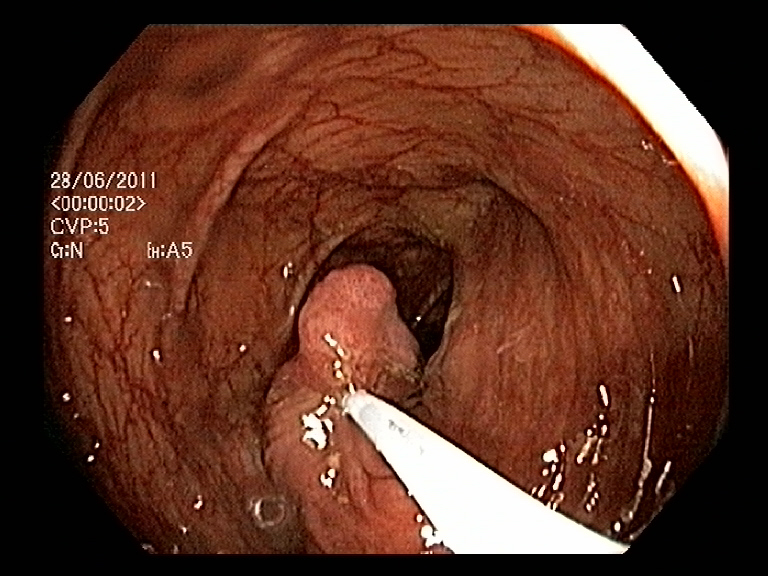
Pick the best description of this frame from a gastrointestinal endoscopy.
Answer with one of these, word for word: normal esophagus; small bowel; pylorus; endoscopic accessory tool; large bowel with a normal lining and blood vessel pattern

endoscopic accessory tool